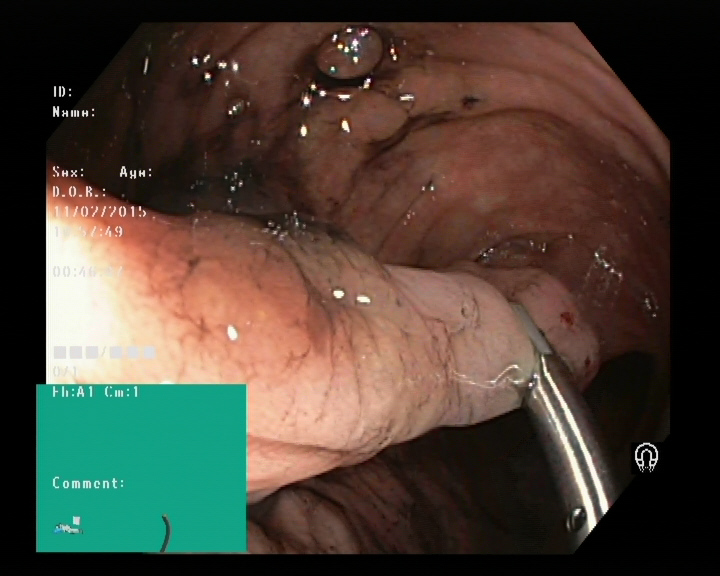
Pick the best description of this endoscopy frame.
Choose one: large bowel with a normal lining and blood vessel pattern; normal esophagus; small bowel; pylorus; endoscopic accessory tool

endoscopic accessory tool